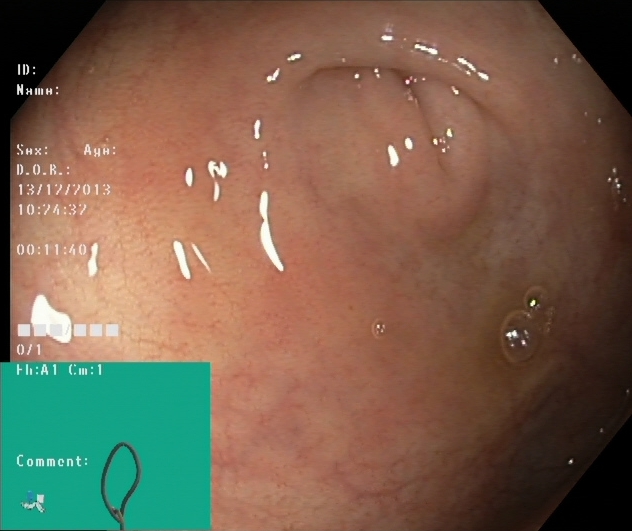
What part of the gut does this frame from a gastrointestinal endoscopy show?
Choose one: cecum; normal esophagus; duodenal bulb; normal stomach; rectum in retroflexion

cecum